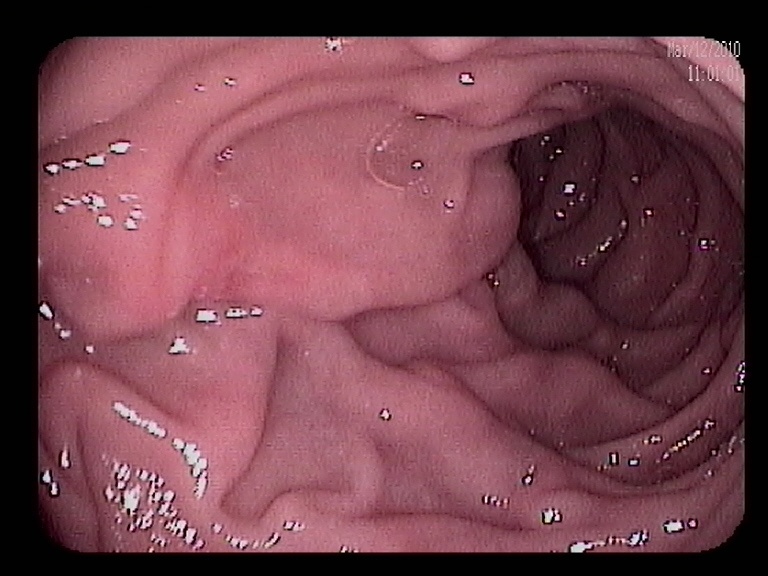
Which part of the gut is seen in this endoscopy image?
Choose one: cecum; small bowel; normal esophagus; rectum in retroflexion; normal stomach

small bowel